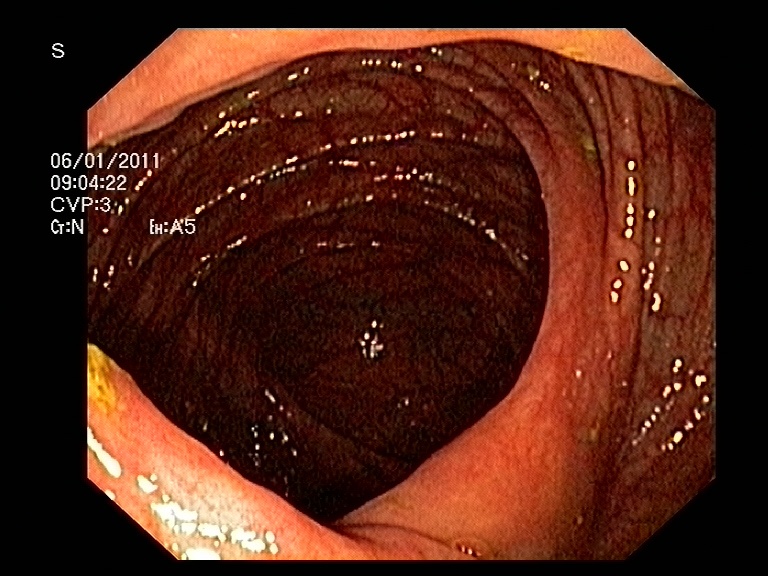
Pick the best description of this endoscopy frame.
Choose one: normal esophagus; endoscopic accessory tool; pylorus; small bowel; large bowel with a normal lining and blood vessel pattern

large bowel with a normal lining and blood vessel pattern